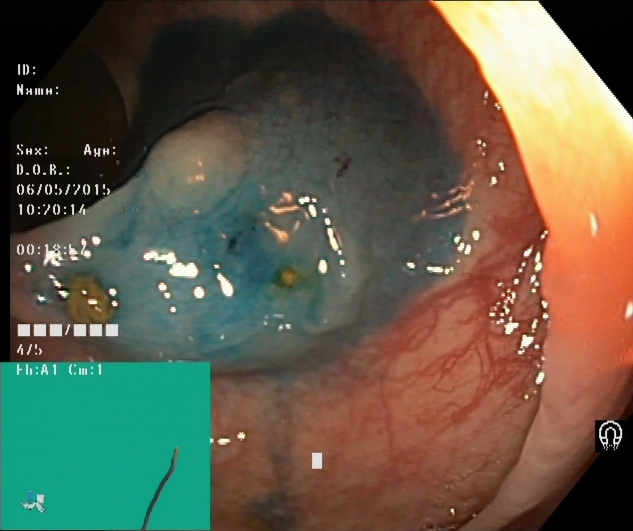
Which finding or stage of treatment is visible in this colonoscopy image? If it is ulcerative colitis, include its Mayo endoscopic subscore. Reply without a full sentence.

dyed and lifted polyp (pre-resection)